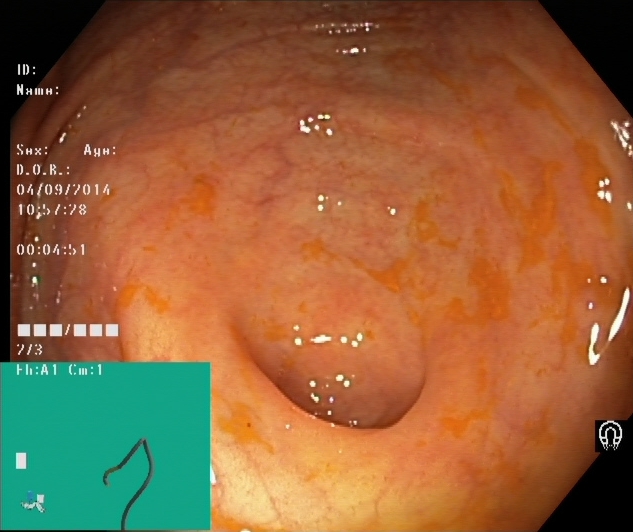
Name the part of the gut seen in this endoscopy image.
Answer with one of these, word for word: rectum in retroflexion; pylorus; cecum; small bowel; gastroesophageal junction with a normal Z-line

cecum